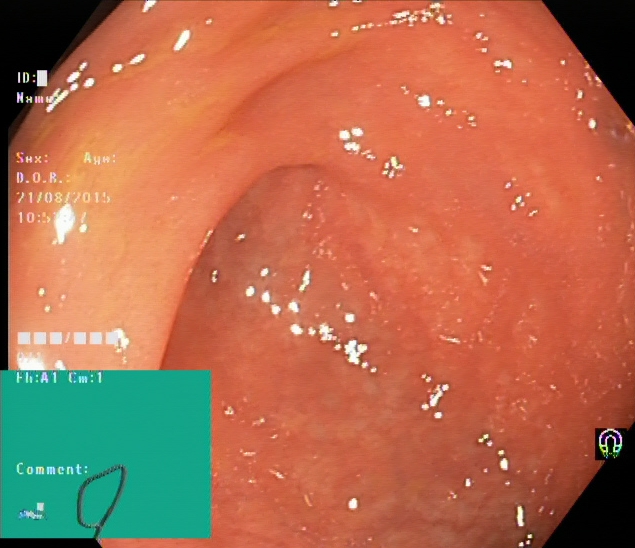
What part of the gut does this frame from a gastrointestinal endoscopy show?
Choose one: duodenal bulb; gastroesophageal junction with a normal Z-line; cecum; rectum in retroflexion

cecum